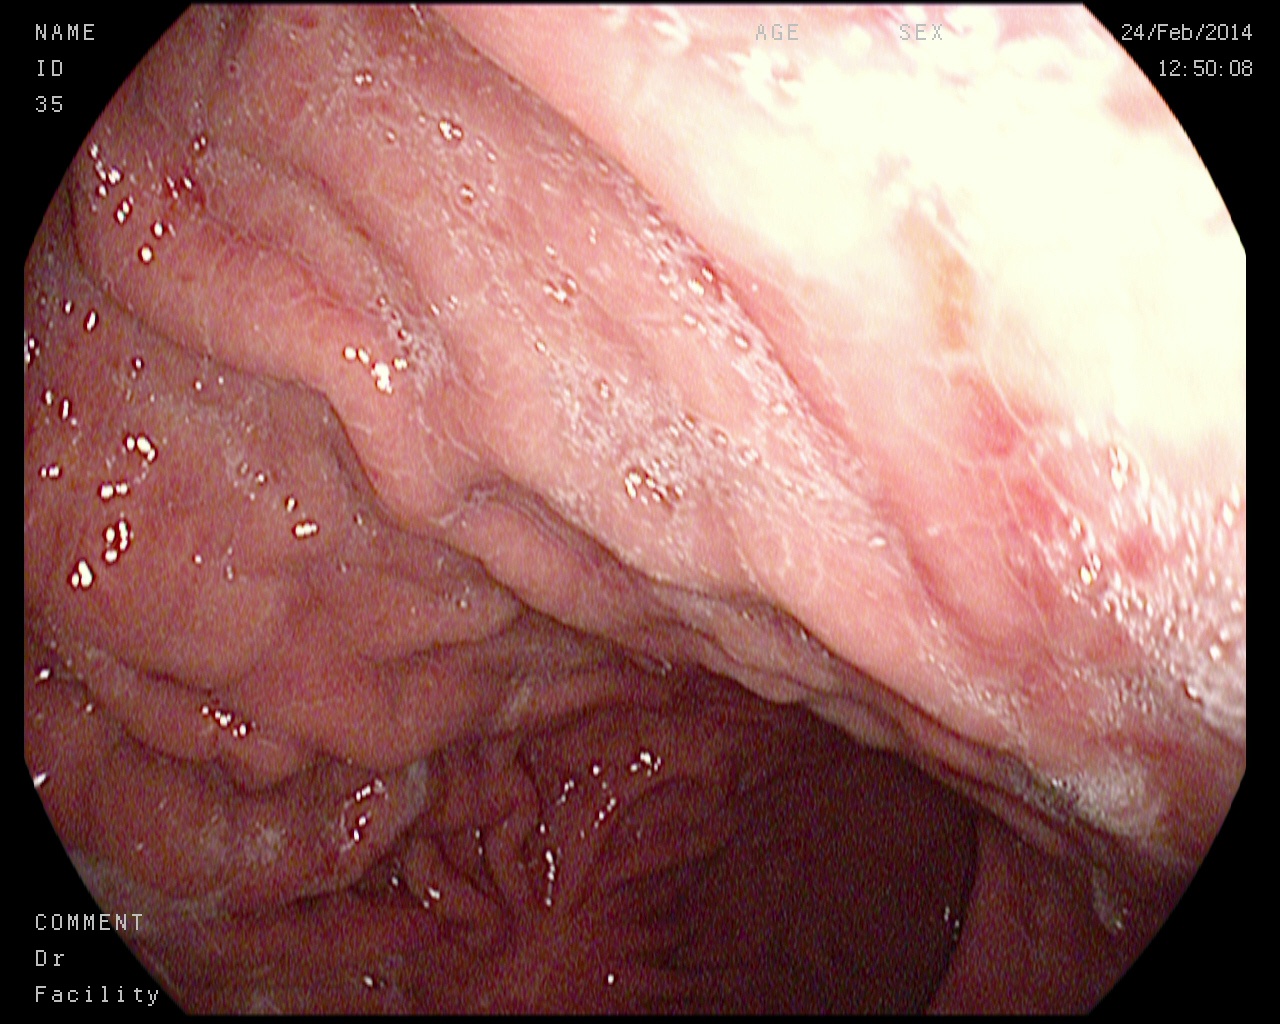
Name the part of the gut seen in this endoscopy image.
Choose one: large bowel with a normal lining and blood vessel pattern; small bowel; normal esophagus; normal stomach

normal stomach